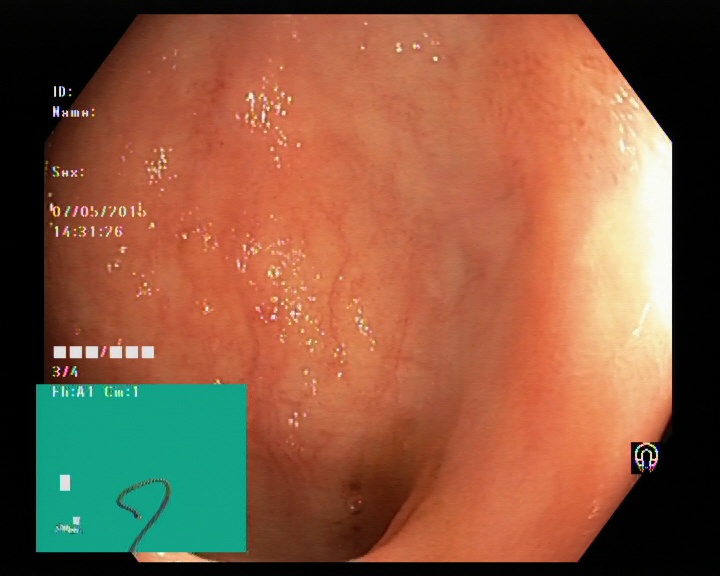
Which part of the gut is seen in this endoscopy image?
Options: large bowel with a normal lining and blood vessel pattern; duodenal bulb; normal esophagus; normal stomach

large bowel with a normal lining and blood vessel pattern